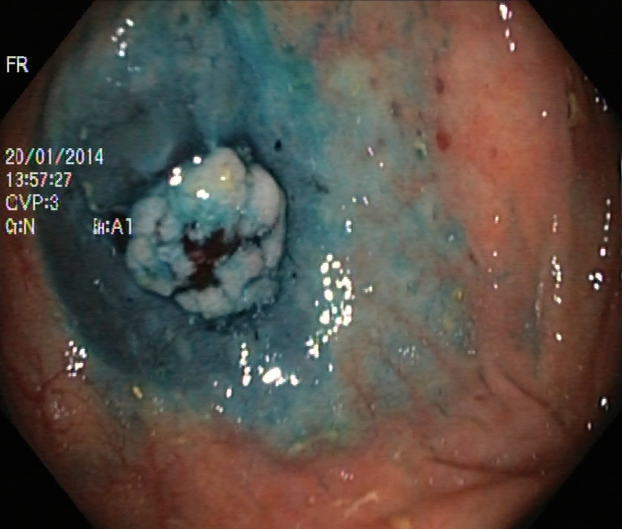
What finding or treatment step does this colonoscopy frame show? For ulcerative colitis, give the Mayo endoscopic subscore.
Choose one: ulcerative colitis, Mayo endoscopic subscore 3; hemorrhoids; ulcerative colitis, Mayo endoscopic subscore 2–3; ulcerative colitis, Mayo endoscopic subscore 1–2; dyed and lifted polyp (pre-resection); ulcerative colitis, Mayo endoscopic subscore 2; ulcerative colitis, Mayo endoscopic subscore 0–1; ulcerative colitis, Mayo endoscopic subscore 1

dyed and lifted polyp (pre-resection)